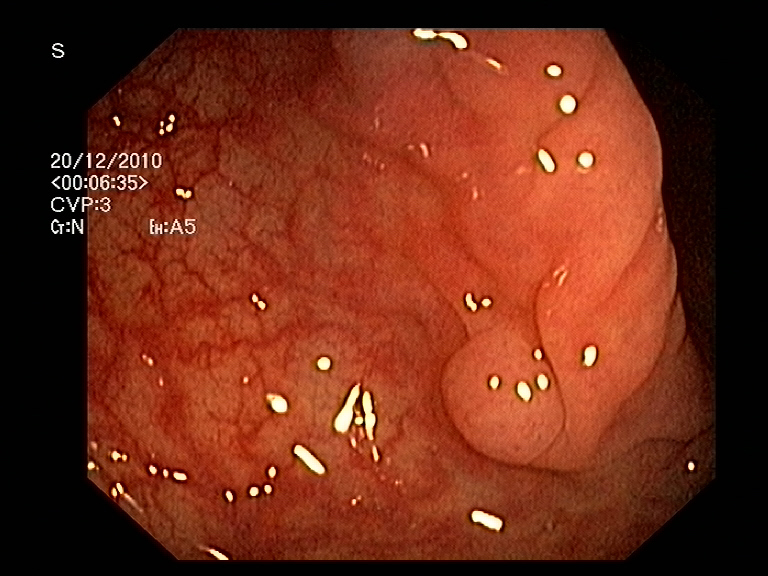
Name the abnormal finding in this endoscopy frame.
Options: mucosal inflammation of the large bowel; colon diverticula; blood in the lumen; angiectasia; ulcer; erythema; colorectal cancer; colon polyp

colon polyp